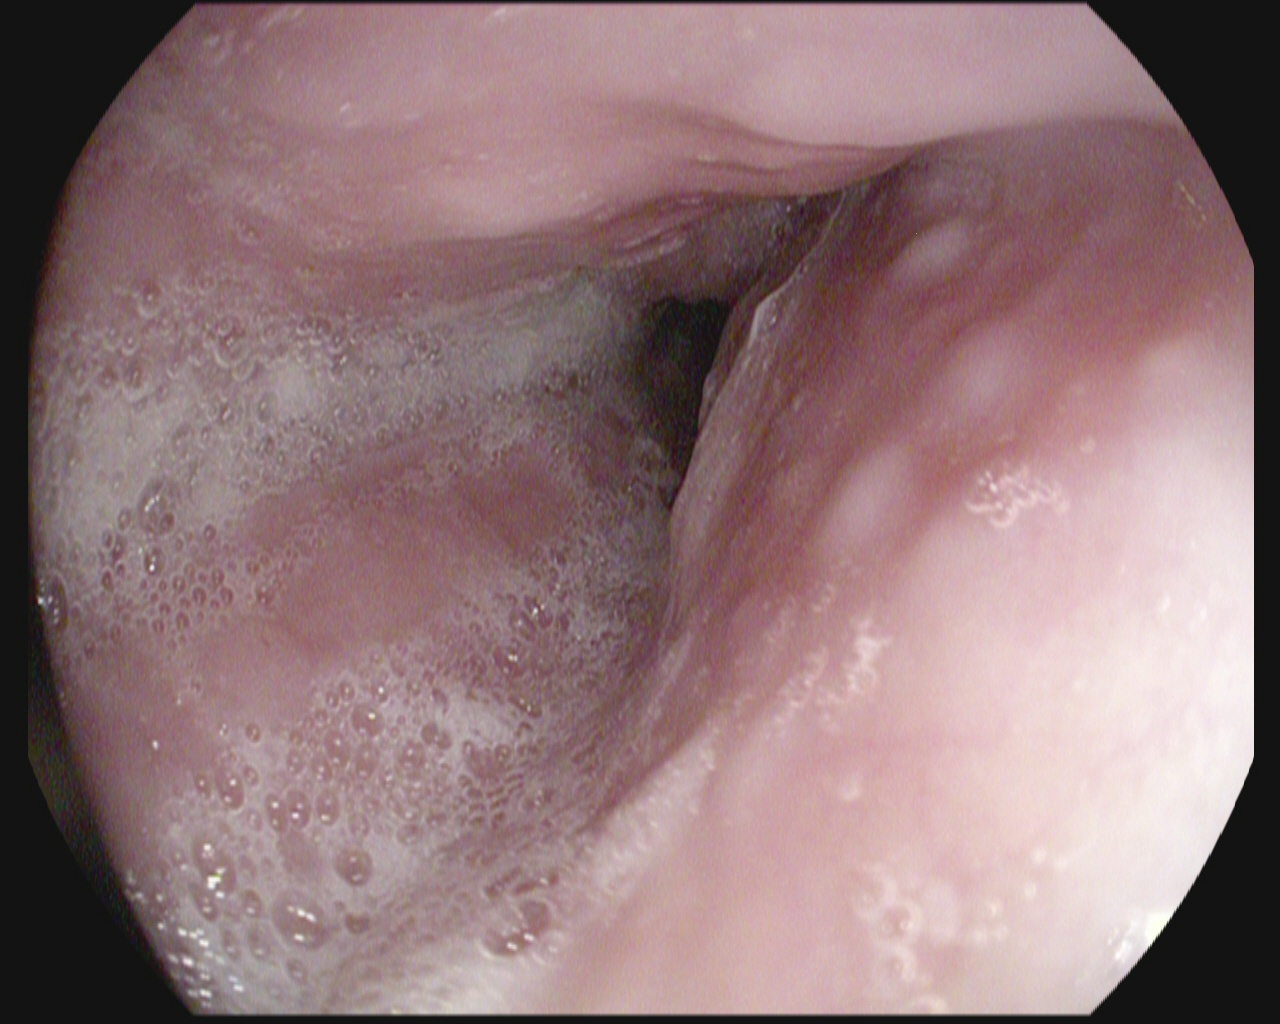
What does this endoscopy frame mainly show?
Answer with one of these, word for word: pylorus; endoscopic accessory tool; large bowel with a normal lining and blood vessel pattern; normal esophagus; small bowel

normal esophagus